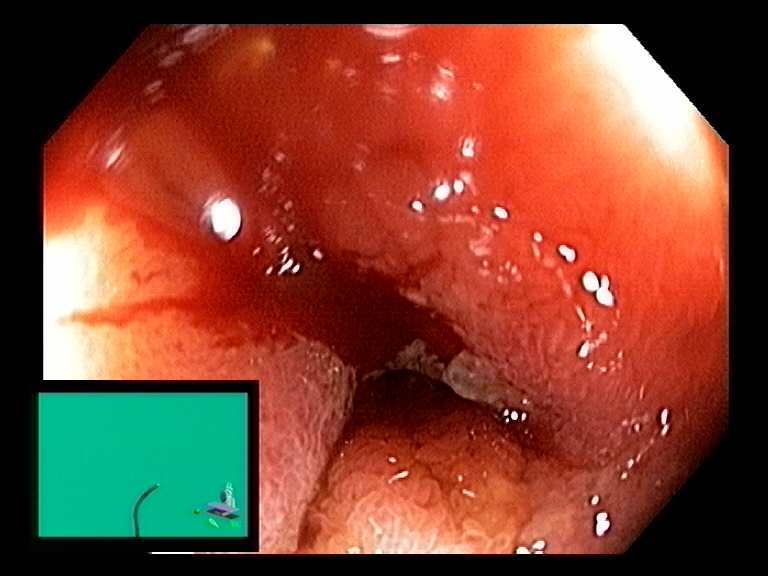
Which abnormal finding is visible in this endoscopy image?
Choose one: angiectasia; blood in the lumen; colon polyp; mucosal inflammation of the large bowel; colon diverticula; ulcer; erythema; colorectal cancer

blood in the lumen